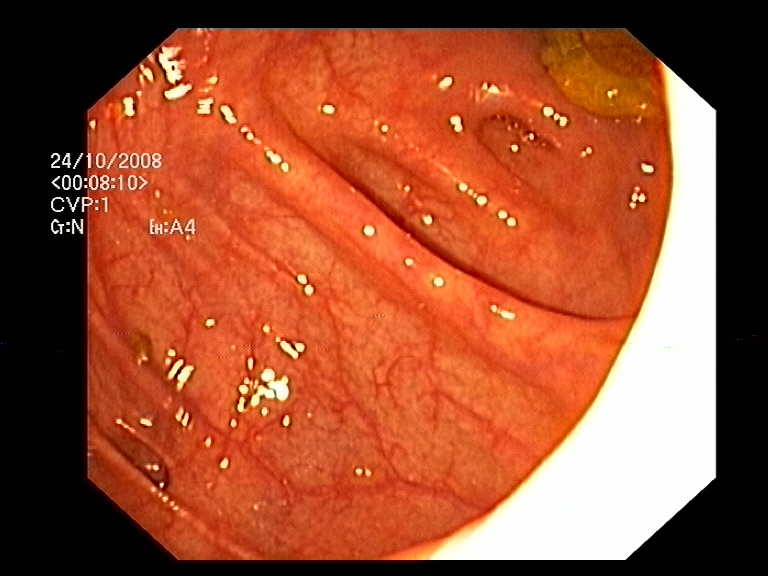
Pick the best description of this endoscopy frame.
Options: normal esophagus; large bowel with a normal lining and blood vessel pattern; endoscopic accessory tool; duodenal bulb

large bowel with a normal lining and blood vessel pattern